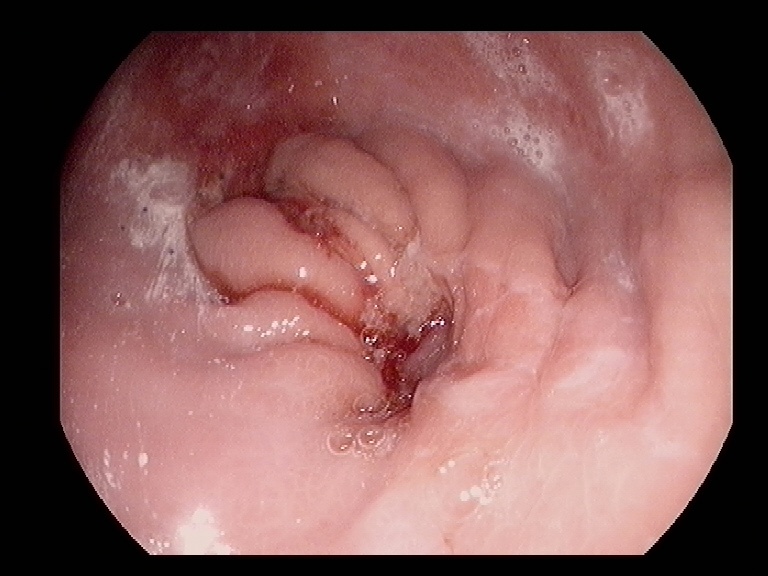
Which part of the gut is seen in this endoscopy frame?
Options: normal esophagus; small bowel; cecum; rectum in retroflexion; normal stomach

normal stomach